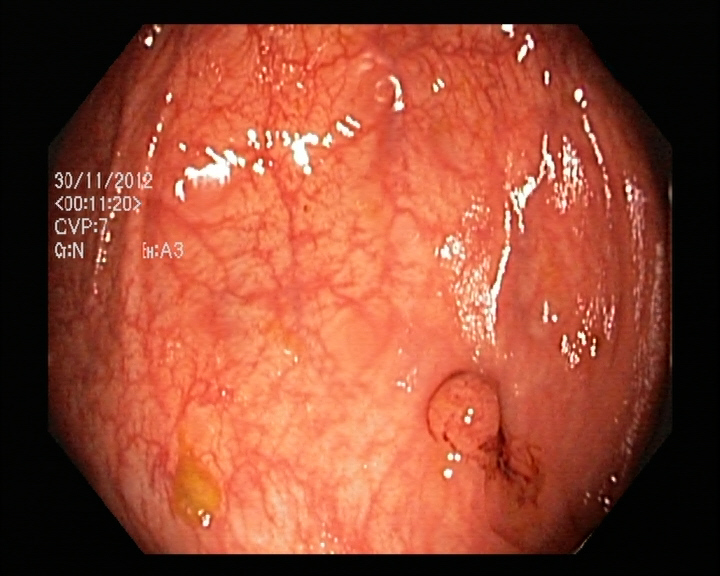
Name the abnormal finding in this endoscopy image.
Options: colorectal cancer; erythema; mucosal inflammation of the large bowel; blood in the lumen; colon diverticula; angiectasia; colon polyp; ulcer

colon polyp